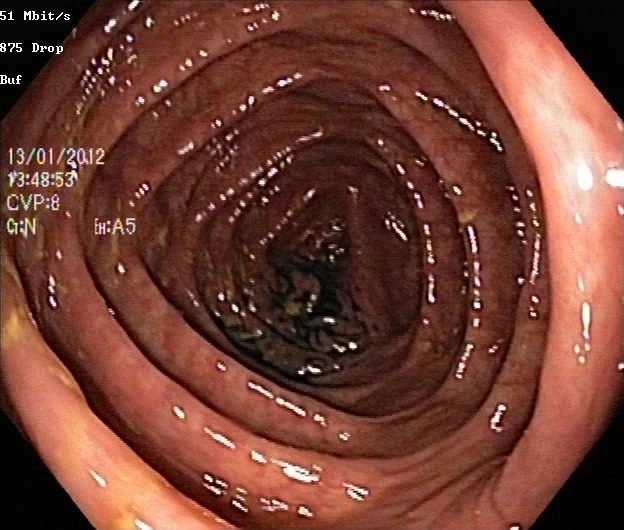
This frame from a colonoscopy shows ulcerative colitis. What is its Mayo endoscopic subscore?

ulcerative colitis, Mayo endoscopic subscore 0–1